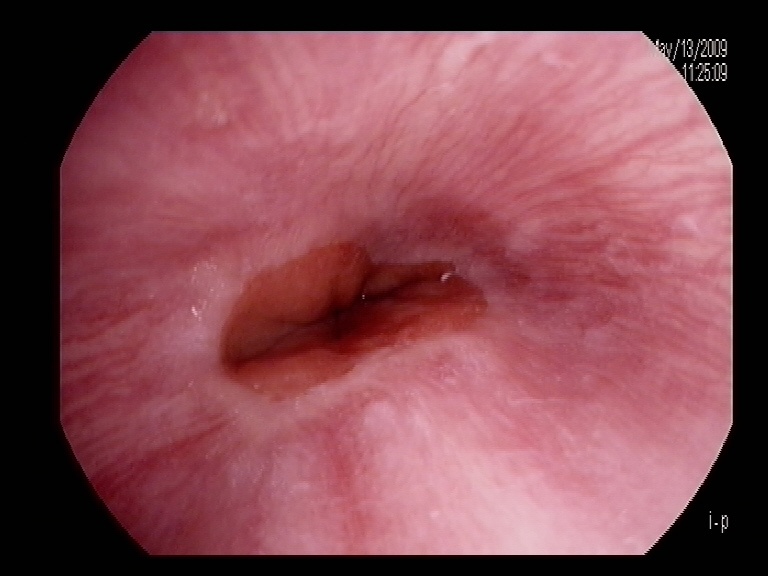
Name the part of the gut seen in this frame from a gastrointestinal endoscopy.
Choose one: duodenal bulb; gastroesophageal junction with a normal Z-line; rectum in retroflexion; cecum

gastroesophageal junction with a normal Z-line